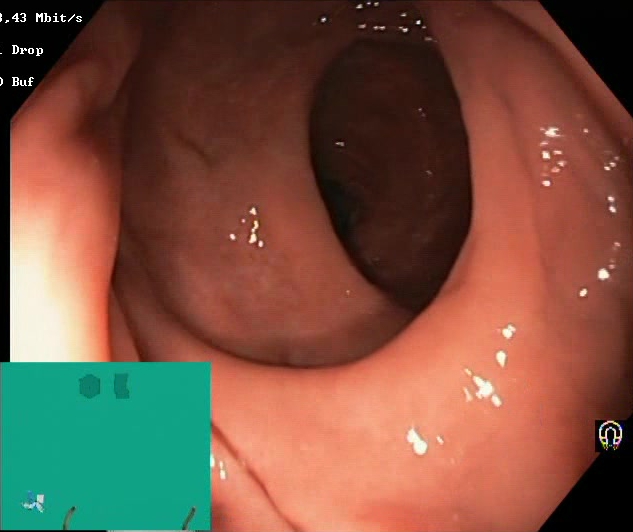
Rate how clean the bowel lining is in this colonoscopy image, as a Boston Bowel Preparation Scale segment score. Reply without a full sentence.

Boston Bowel Preparation Scale score 2–3 (adequate preparation)